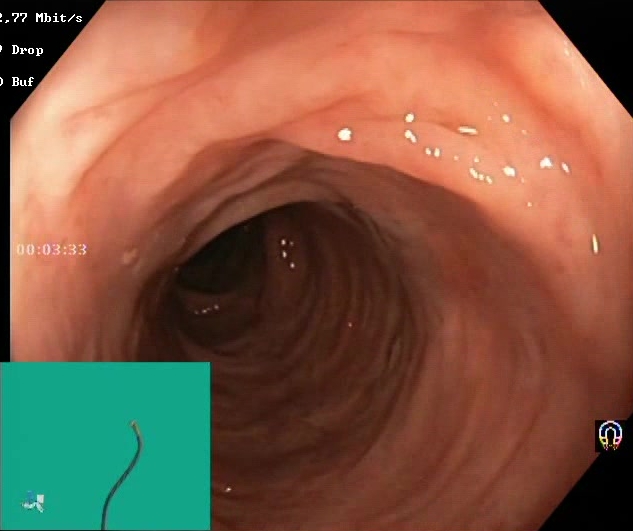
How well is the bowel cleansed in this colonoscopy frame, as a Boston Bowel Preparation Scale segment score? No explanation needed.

Boston Bowel Preparation Scale score 2–3 (adequate preparation)